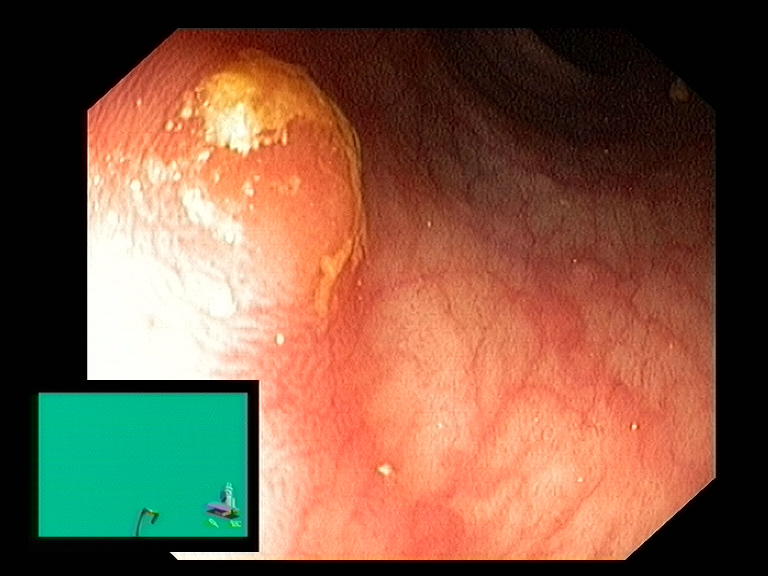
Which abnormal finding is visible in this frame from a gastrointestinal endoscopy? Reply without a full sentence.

colon polyp